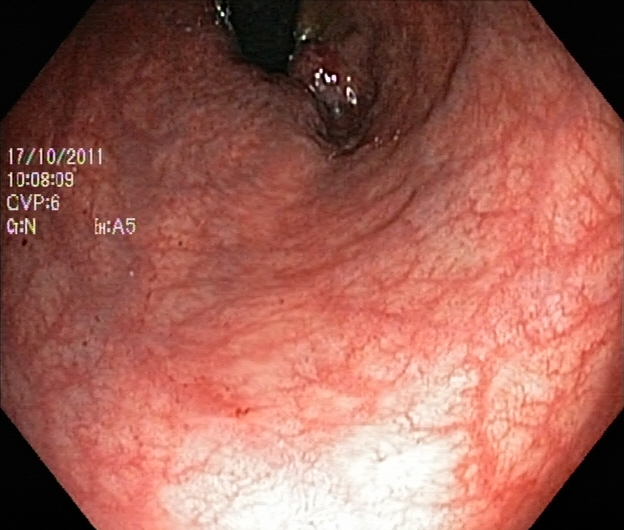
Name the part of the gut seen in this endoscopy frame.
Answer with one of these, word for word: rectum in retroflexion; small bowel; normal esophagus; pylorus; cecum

rectum in retroflexion